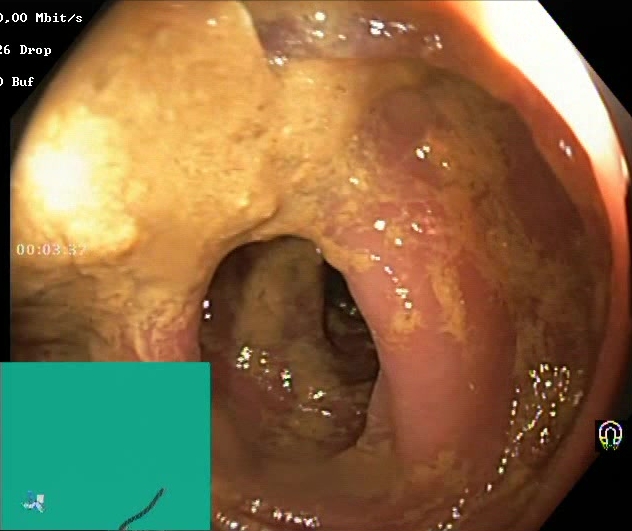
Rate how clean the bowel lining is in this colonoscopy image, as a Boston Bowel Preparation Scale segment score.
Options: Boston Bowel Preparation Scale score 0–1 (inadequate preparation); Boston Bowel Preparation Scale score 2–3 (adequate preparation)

Boston Bowel Preparation Scale score 0–1 (inadequate preparation)